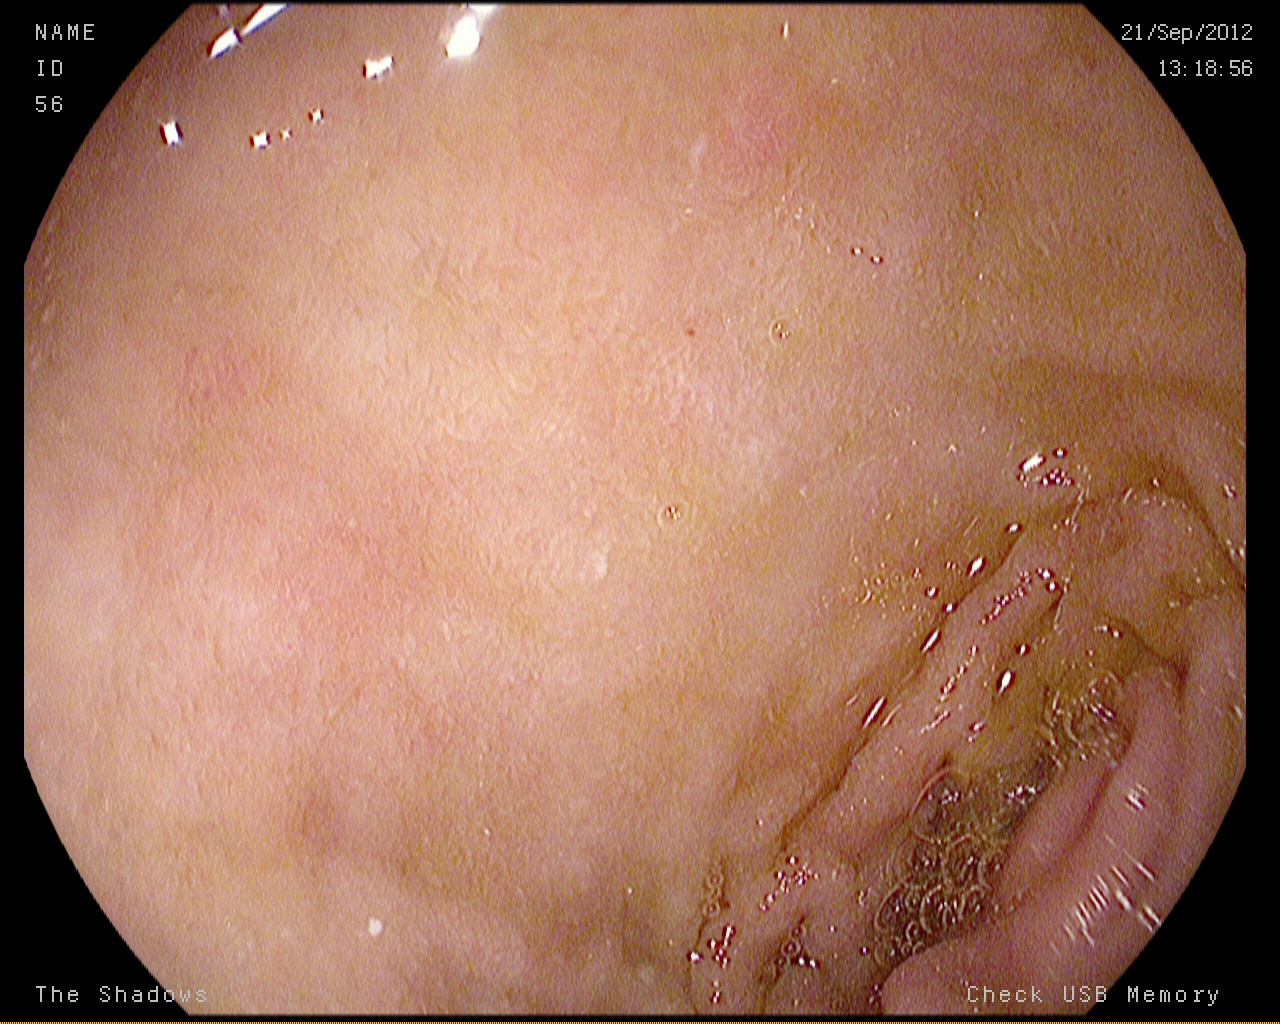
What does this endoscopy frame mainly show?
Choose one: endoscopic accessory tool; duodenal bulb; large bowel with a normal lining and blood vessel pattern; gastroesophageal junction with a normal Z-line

duodenal bulb